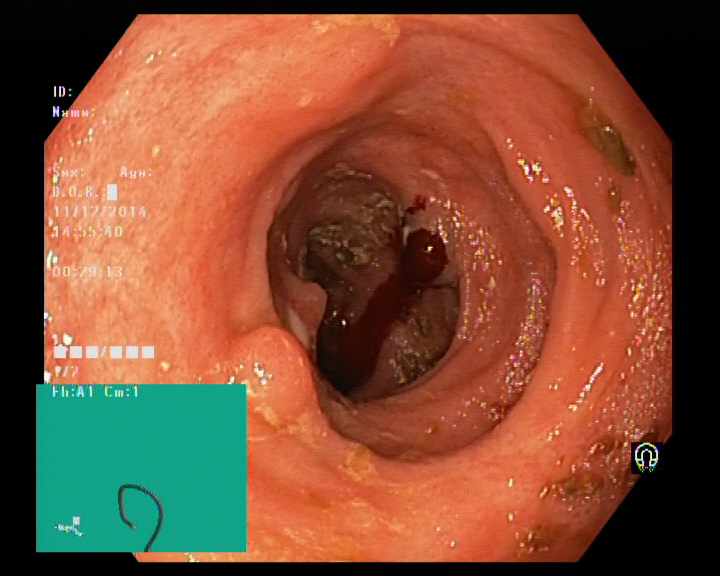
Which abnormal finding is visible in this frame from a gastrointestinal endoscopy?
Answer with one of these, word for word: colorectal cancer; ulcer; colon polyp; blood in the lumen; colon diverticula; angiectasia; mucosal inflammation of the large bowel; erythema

colon polyp